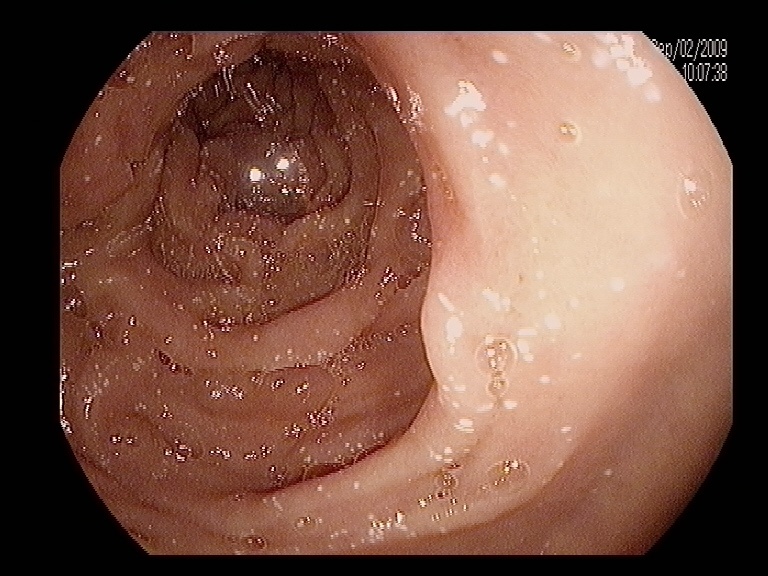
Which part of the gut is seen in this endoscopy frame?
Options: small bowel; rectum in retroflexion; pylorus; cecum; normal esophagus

small bowel